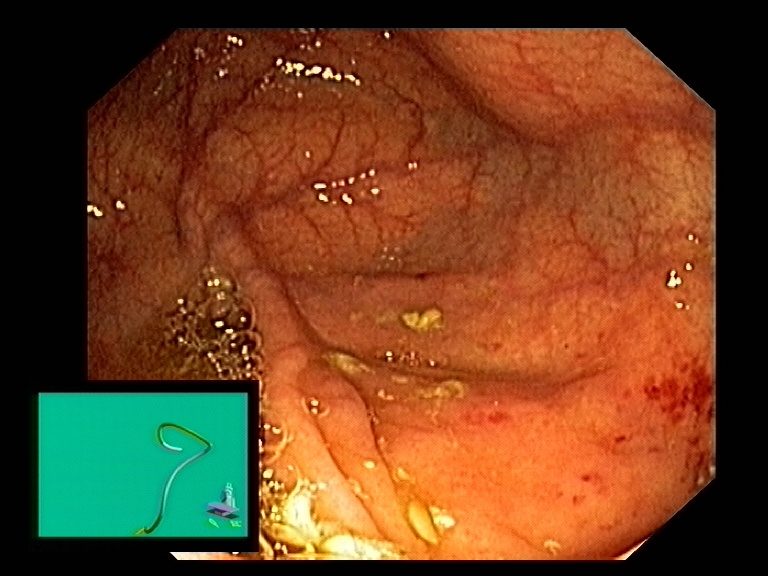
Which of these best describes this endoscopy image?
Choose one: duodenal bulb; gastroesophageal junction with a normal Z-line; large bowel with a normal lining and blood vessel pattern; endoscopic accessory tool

large bowel with a normal lining and blood vessel pattern